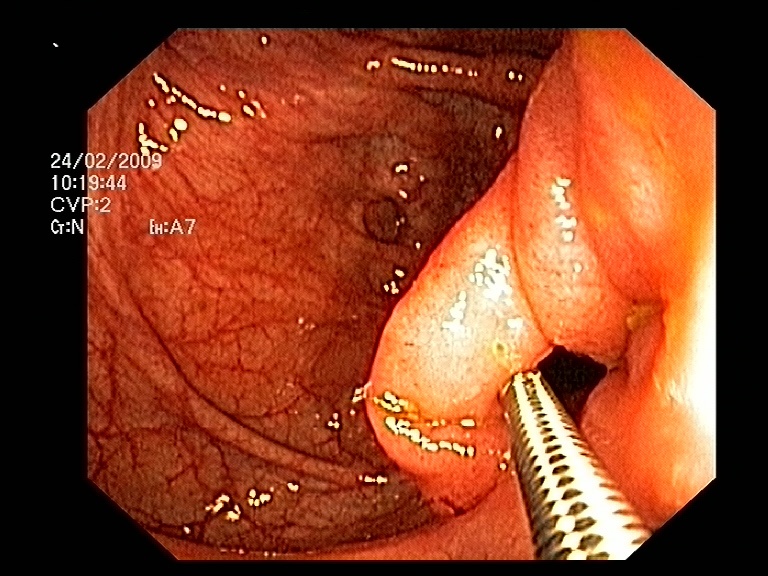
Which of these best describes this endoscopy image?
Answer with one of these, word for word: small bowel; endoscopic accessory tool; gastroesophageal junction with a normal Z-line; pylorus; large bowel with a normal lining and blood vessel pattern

endoscopic accessory tool